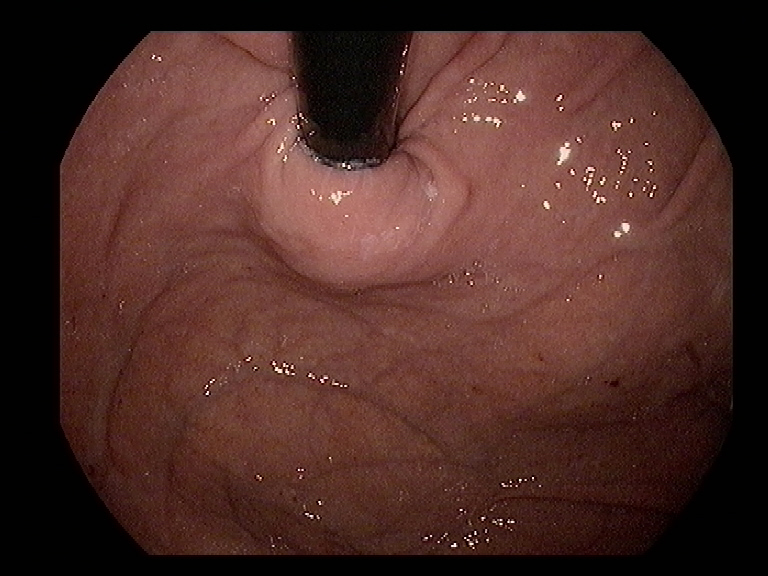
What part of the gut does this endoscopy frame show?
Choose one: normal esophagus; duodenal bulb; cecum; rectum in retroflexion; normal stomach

normal stomach